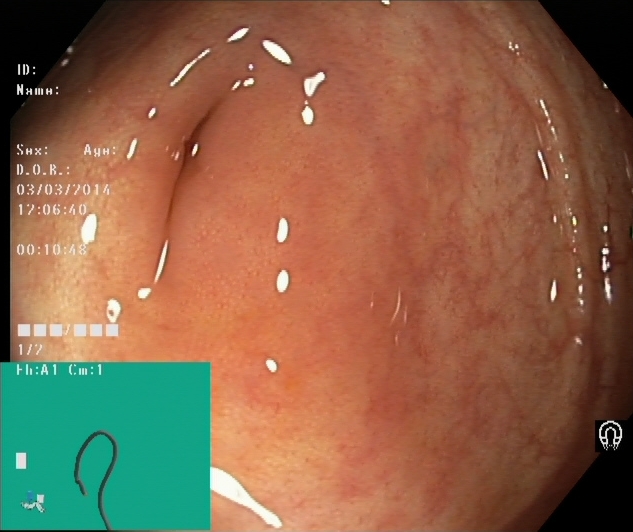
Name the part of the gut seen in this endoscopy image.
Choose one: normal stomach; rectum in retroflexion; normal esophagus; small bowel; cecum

cecum